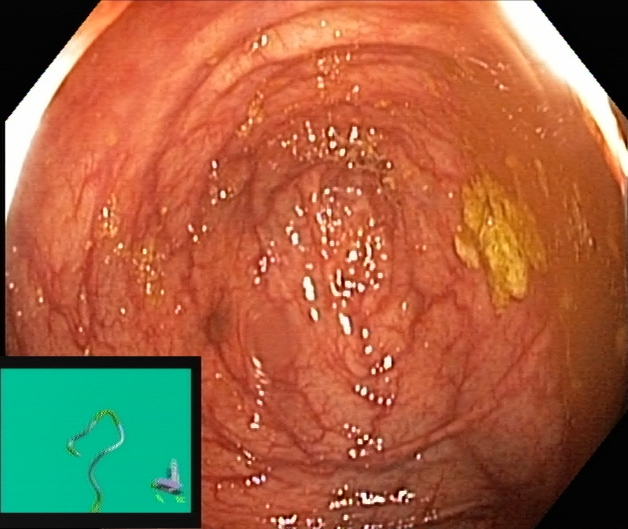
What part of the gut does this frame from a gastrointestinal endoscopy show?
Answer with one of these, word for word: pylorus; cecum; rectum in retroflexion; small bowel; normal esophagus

cecum